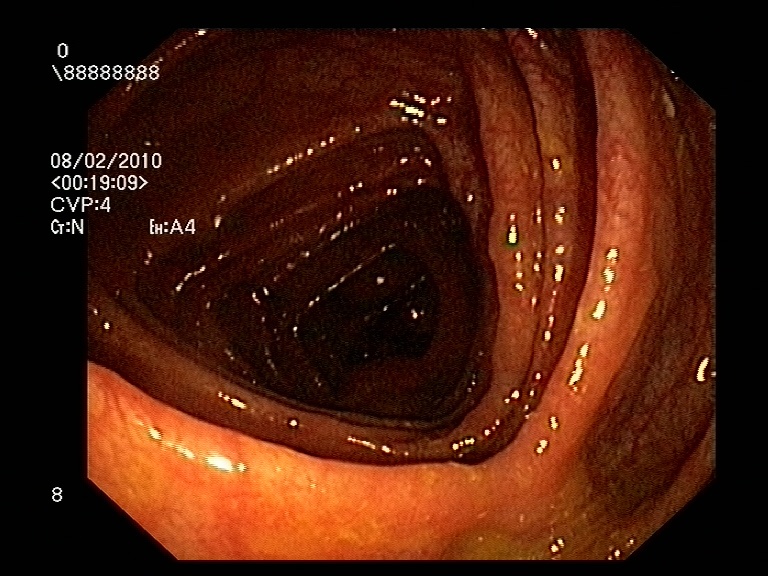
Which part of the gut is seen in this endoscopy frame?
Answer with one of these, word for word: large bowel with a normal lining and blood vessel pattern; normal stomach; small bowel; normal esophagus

large bowel with a normal lining and blood vessel pattern